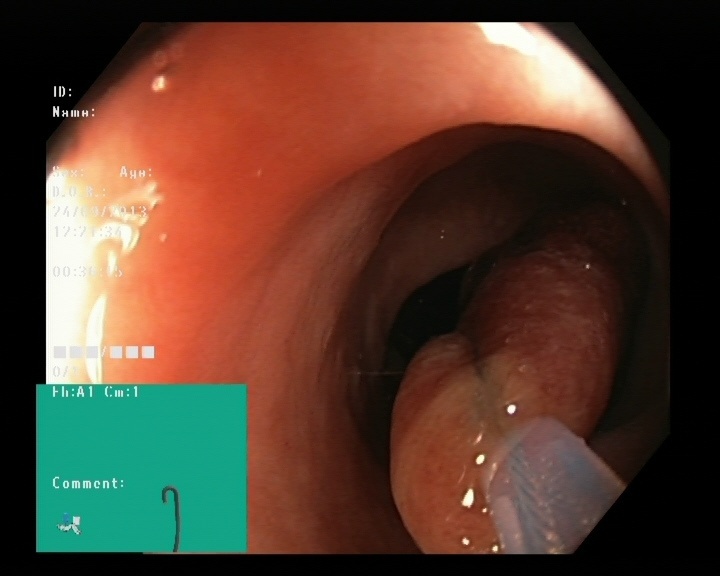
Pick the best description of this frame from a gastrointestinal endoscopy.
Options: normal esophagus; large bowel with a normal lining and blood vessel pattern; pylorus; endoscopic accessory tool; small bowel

endoscopic accessory tool